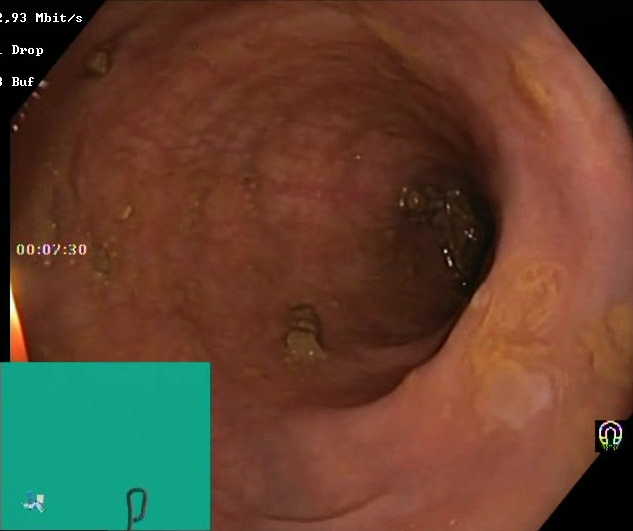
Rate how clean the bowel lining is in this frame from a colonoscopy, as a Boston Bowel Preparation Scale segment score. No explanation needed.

Boston Bowel Preparation Scale score 2–3 (adequate preparation)